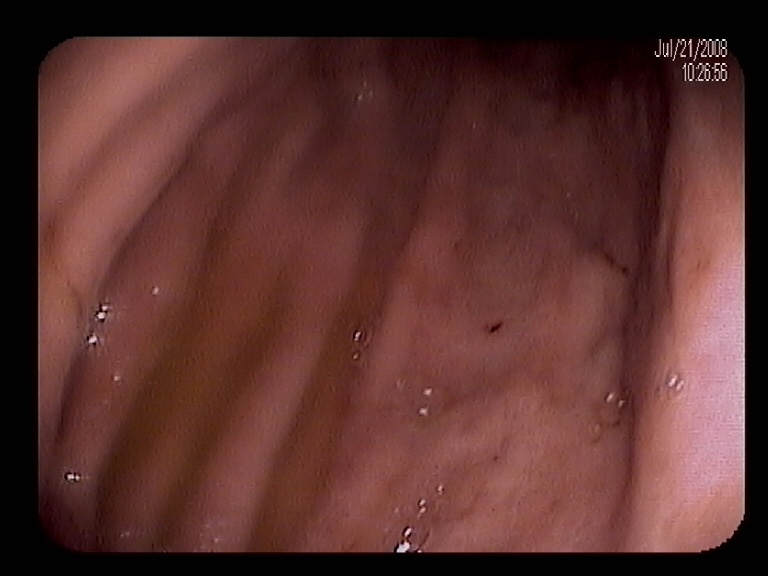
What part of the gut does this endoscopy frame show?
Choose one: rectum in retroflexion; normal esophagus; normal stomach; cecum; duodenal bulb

normal stomach